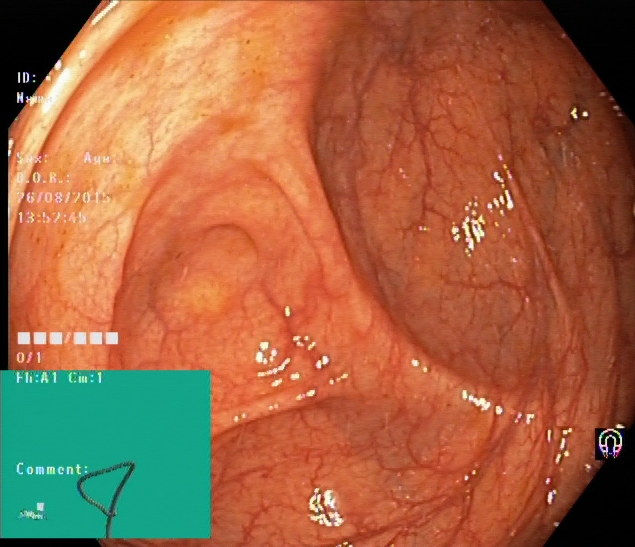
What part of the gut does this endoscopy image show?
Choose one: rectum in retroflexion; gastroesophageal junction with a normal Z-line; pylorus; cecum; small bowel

cecum